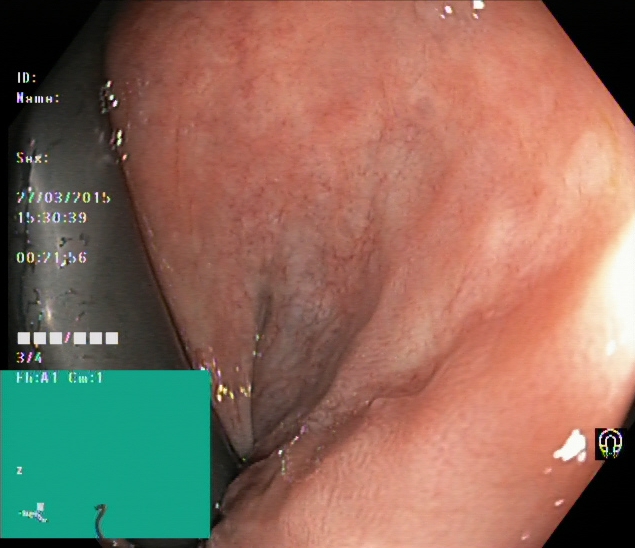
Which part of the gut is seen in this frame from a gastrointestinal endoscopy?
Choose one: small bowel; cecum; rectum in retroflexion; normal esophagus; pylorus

rectum in retroflexion